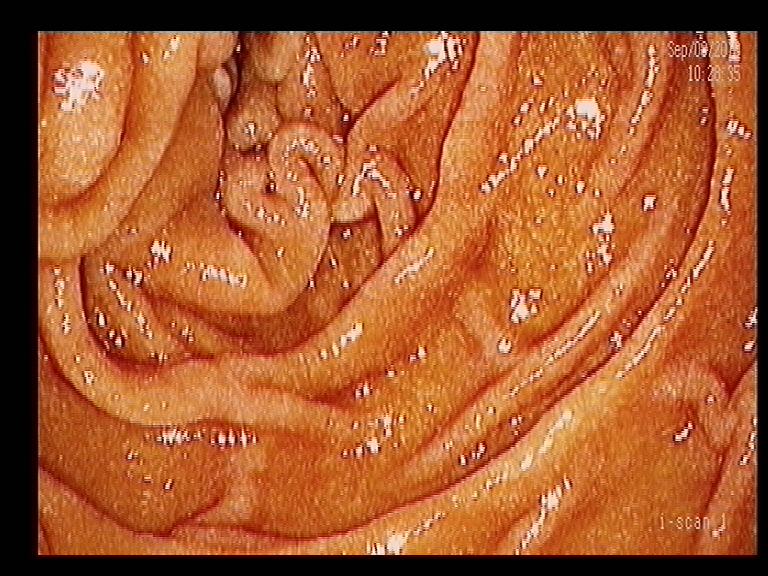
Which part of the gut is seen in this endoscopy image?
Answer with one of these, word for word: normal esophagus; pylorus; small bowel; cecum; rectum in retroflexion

small bowel